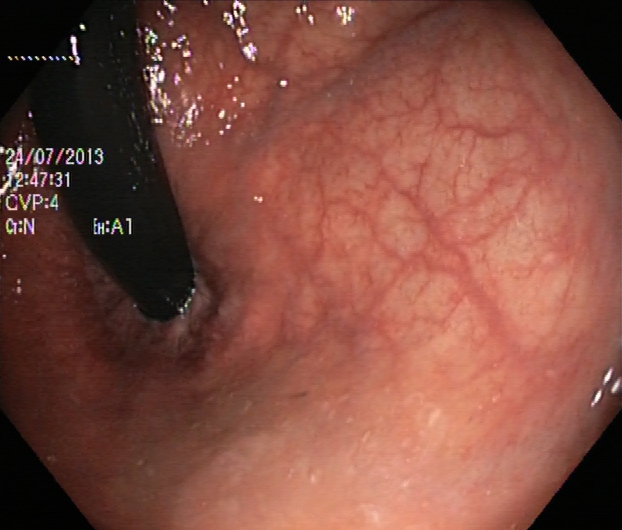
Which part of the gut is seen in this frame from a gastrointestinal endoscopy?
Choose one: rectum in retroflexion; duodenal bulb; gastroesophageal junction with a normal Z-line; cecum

rectum in retroflexion